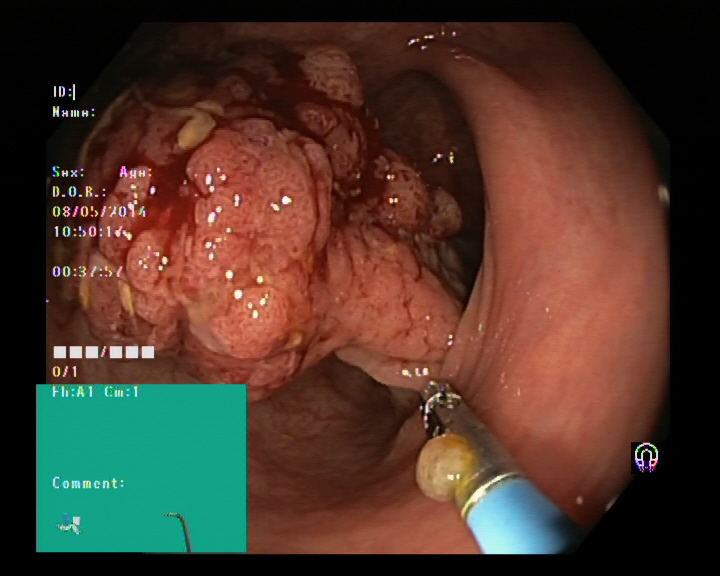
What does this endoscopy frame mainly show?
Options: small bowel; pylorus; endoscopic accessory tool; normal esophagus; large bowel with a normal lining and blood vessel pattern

endoscopic accessory tool